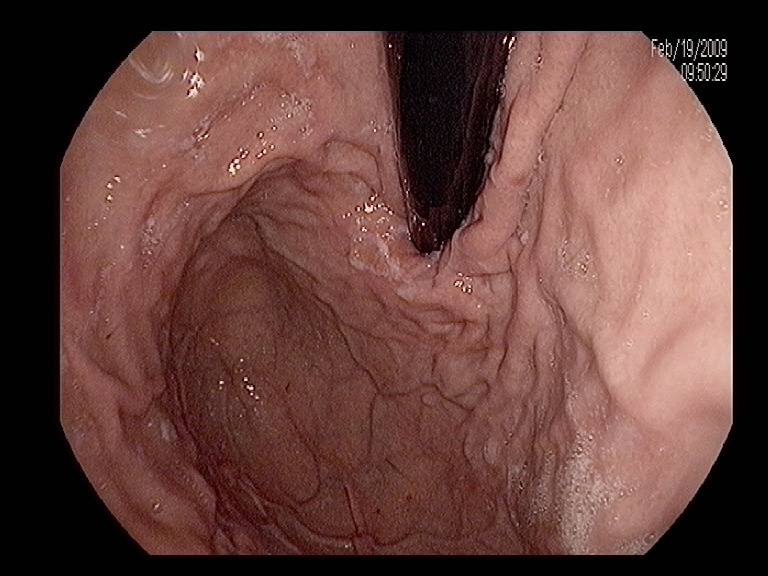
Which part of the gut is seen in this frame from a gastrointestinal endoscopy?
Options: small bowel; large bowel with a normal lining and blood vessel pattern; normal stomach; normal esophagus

normal stomach